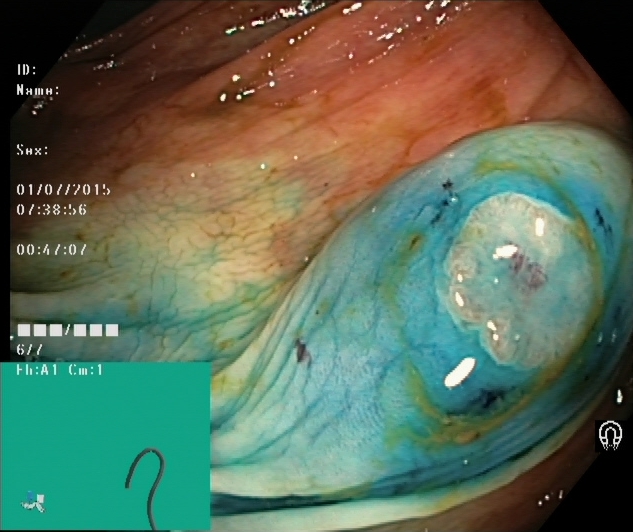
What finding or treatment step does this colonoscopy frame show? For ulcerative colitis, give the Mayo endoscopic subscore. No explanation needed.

dyed and lifted polyp (pre-resection)